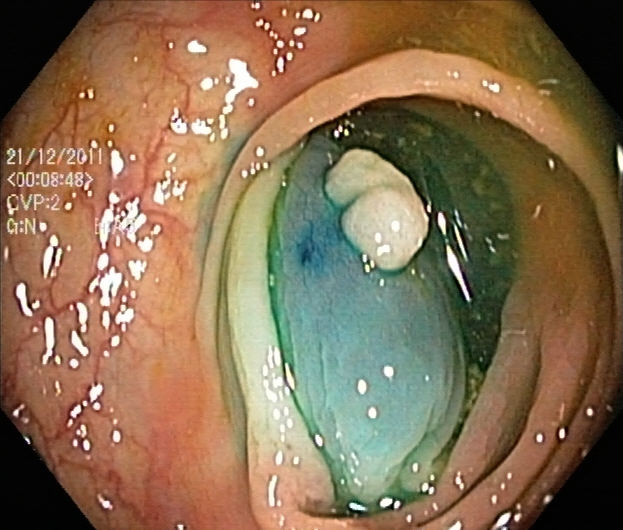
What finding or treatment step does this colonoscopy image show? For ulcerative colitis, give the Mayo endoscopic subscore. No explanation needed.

dyed and lifted polyp (pre-resection)